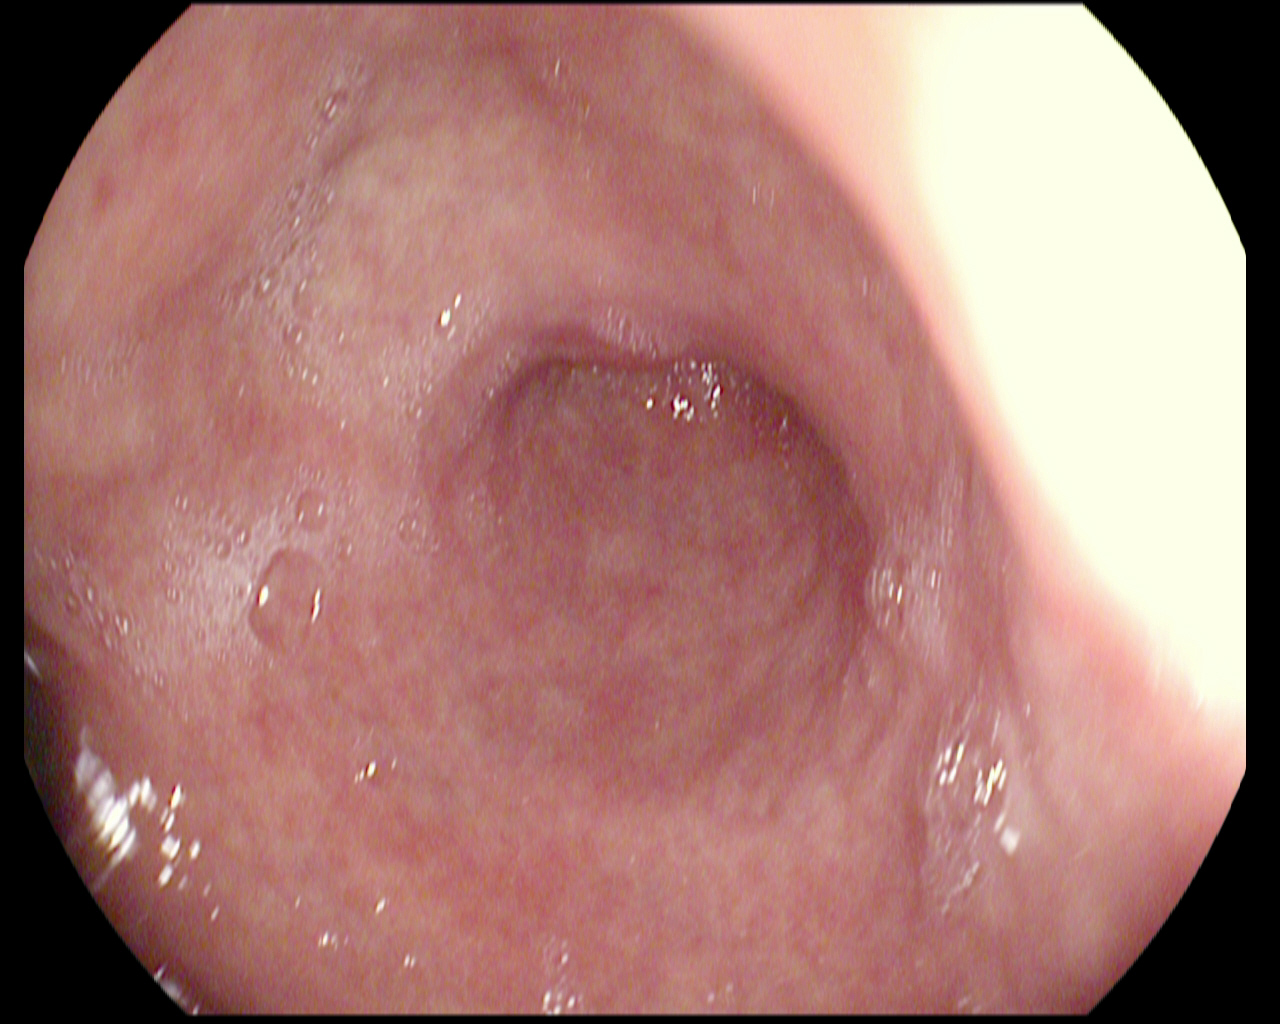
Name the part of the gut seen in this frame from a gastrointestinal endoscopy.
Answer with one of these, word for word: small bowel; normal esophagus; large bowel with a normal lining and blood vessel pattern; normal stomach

normal stomach